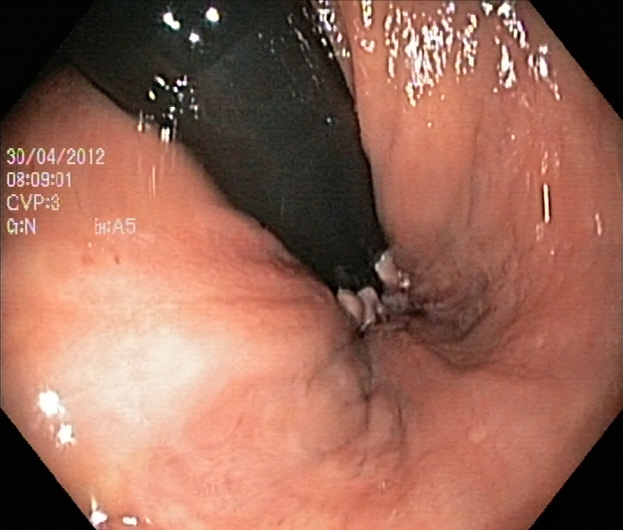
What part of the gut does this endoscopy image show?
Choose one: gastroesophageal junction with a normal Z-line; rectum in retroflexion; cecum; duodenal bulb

rectum in retroflexion